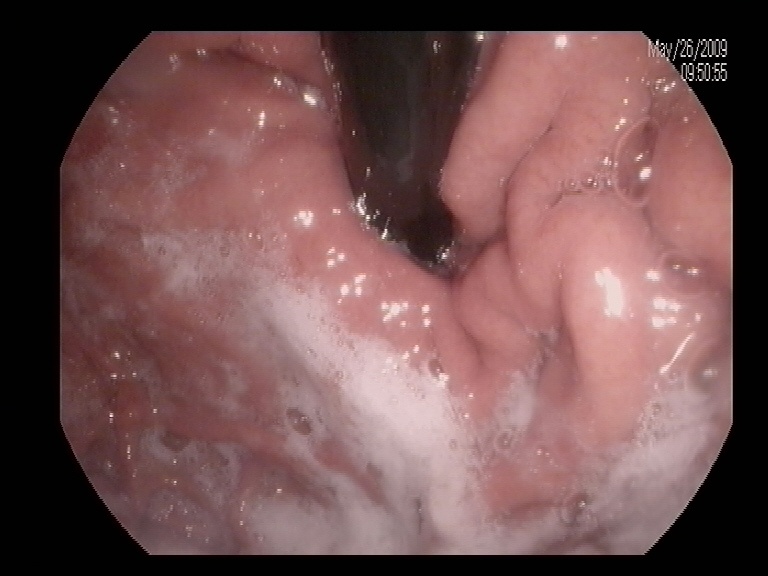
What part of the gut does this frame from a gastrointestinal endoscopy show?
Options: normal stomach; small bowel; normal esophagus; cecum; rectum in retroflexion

normal stomach